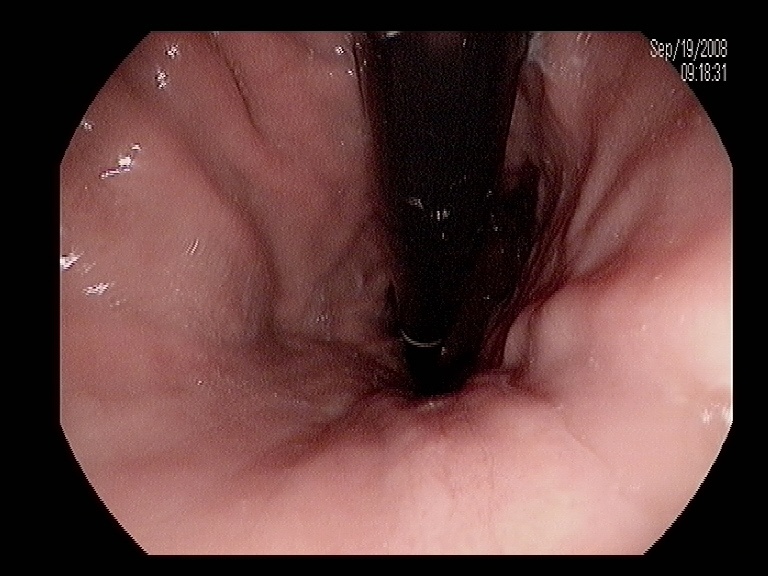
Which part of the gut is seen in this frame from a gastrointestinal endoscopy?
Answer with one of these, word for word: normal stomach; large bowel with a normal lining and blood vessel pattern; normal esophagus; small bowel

normal stomach